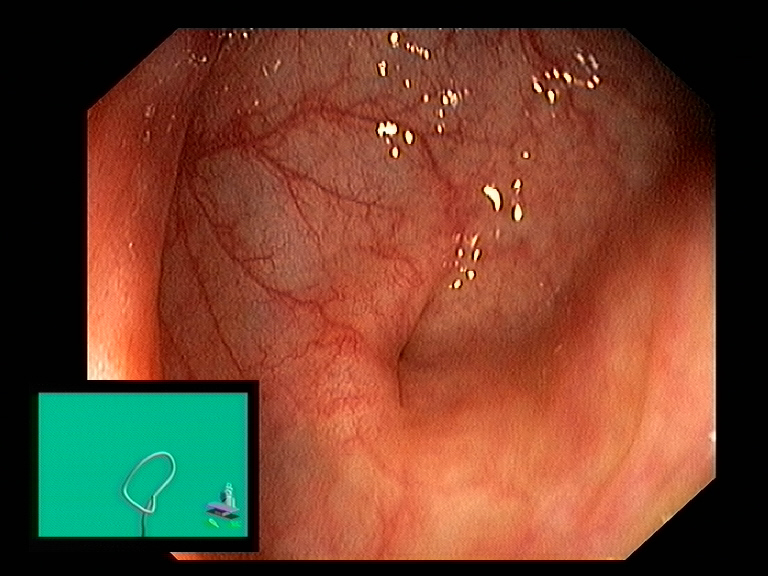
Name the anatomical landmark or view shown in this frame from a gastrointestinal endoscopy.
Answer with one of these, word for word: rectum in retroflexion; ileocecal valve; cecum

cecum